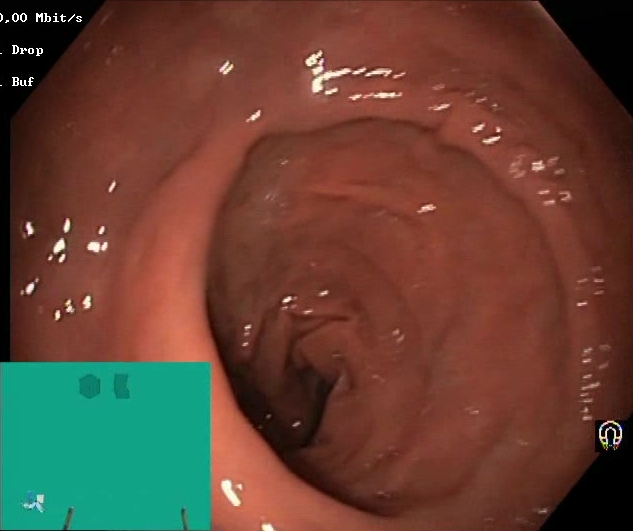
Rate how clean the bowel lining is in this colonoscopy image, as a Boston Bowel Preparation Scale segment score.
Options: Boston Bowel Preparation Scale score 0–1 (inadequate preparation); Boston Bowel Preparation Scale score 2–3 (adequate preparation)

Boston Bowel Preparation Scale score 2–3 (adequate preparation)